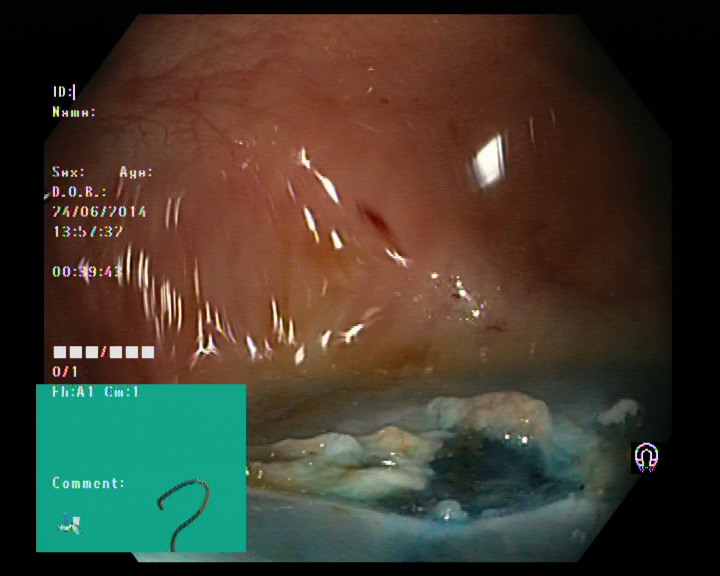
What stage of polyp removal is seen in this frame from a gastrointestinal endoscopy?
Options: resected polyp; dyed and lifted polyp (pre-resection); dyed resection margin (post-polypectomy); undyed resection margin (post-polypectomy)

dyed resection margin (post-polypectomy)